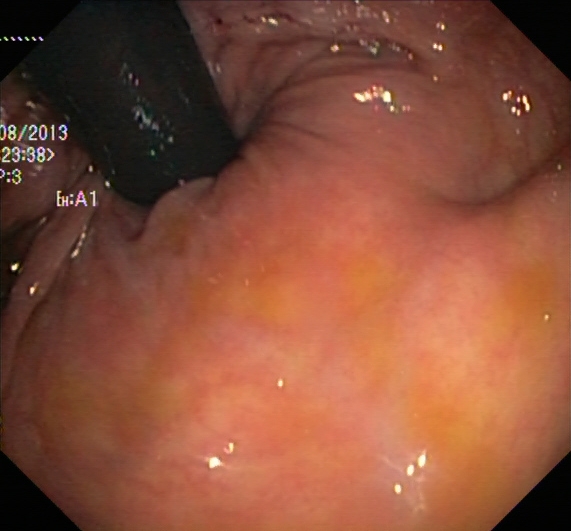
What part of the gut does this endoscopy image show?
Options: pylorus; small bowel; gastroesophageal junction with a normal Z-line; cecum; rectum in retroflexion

rectum in retroflexion